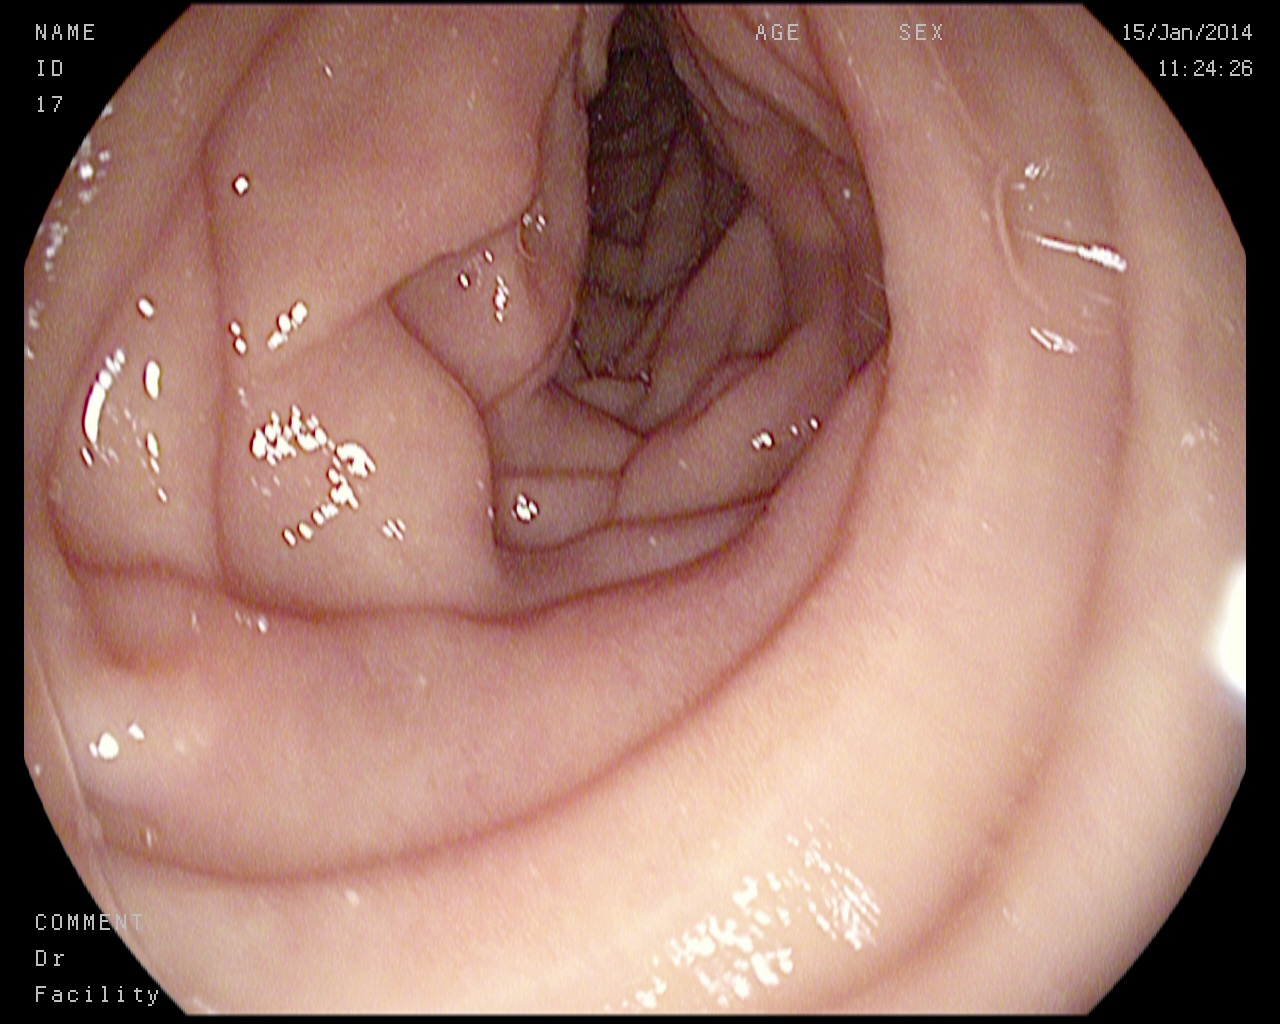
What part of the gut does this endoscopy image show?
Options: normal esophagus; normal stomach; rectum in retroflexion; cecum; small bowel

small bowel